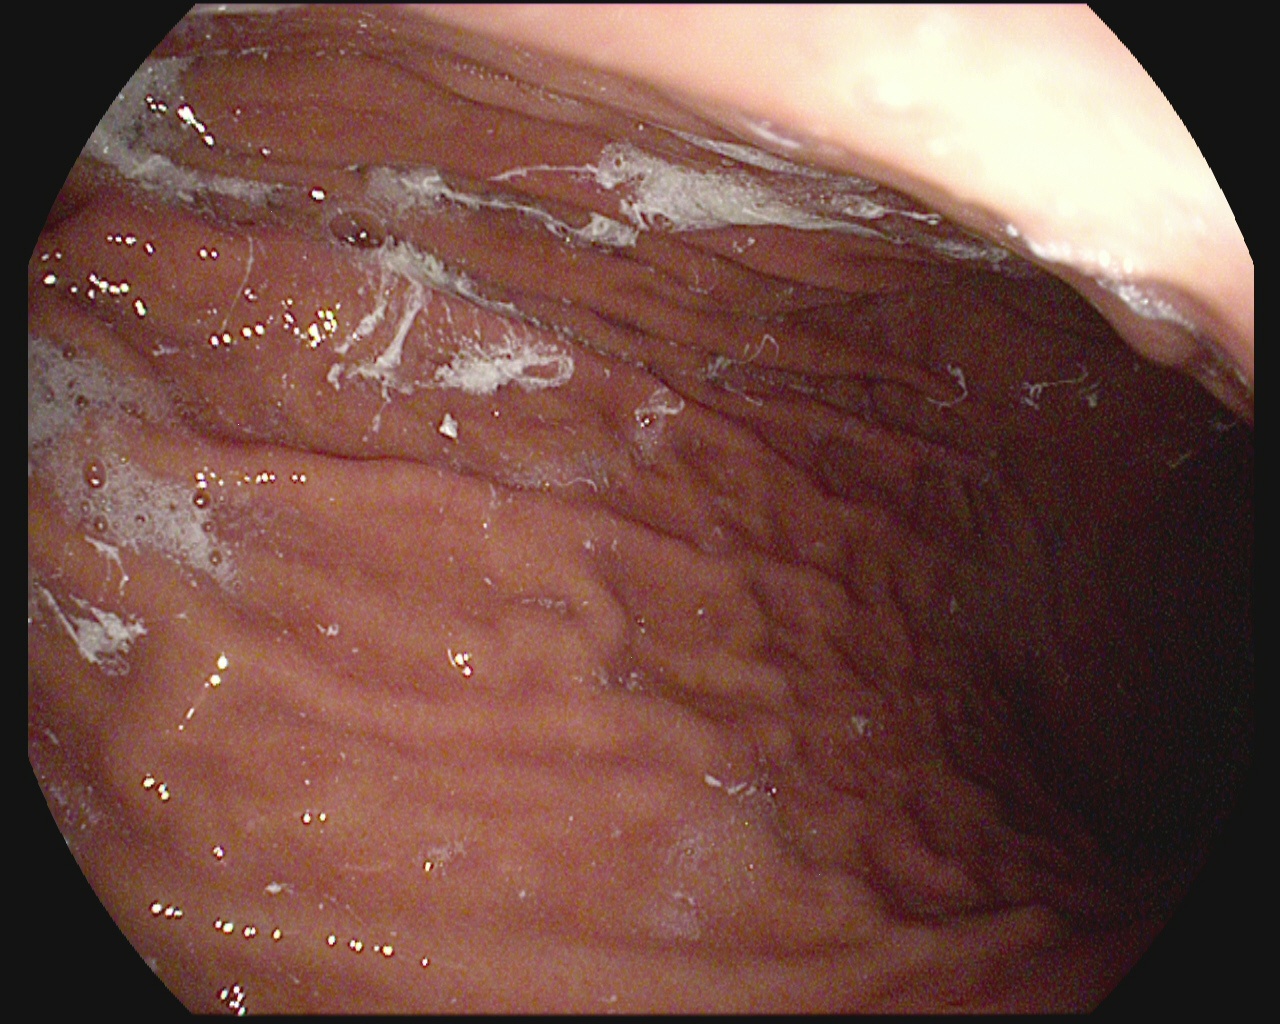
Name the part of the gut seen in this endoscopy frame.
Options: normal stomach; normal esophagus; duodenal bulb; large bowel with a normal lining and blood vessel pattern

normal stomach